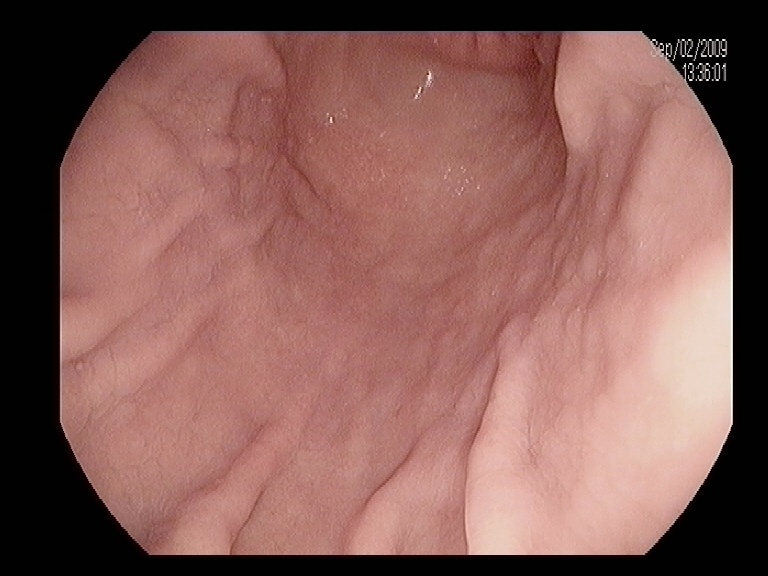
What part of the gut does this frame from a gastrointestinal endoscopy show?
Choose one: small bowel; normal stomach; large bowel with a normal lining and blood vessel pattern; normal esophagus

normal stomach